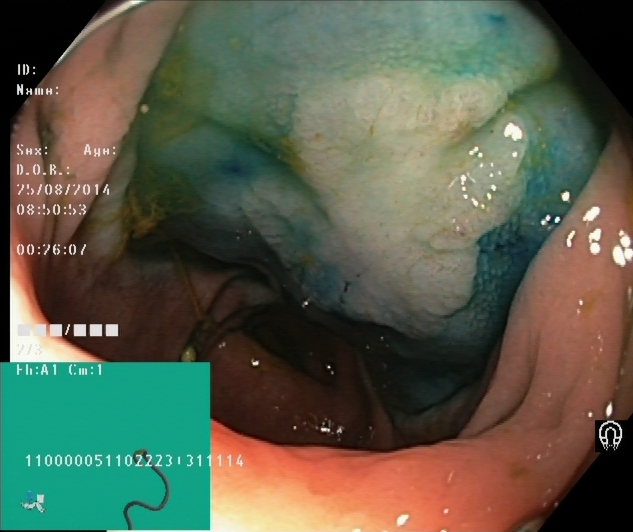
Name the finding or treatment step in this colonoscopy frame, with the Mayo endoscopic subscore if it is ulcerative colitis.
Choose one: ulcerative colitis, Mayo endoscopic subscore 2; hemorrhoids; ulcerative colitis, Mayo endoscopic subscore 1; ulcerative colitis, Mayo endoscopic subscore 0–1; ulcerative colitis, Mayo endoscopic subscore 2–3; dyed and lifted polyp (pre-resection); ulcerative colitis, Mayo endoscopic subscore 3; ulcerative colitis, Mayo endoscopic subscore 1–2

dyed and lifted polyp (pre-resection)